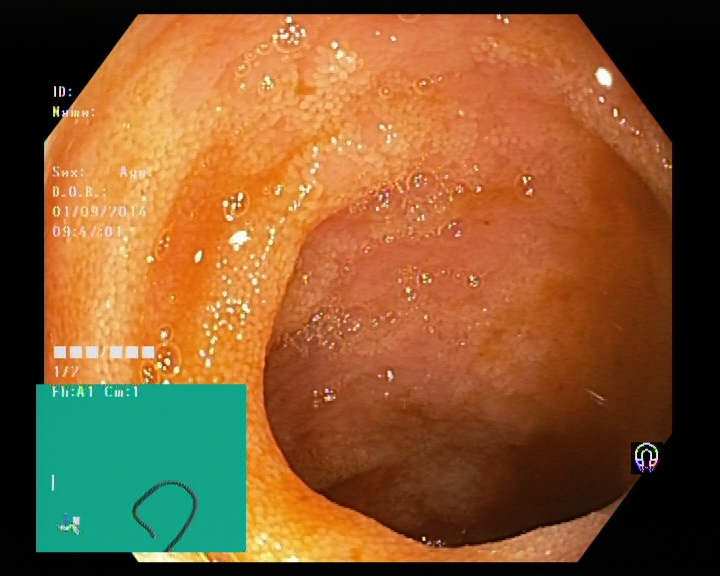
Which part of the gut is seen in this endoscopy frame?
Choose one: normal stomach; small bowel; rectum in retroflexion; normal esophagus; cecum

small bowel